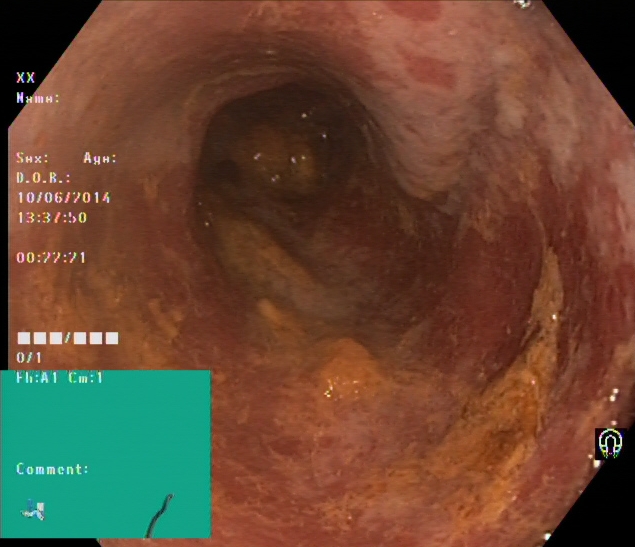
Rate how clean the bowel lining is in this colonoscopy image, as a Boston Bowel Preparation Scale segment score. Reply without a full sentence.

Boston Bowel Preparation Scale score 0–1 (inadequate preparation)